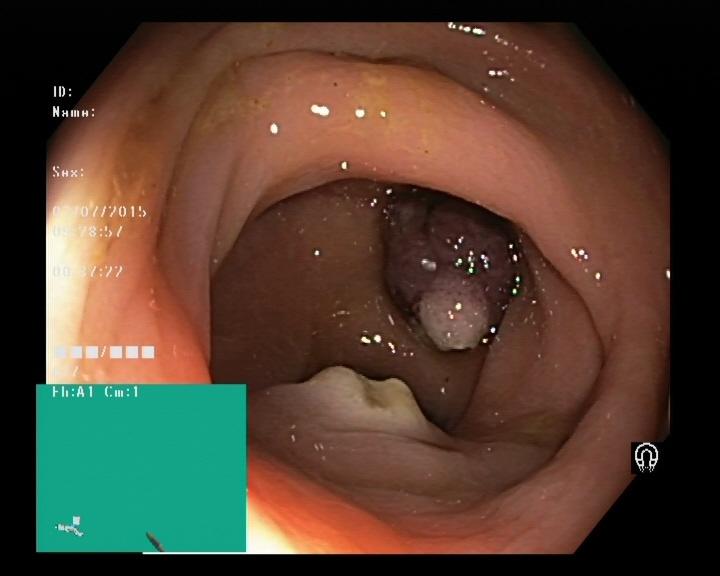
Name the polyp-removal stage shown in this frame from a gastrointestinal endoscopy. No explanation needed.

resected polyp